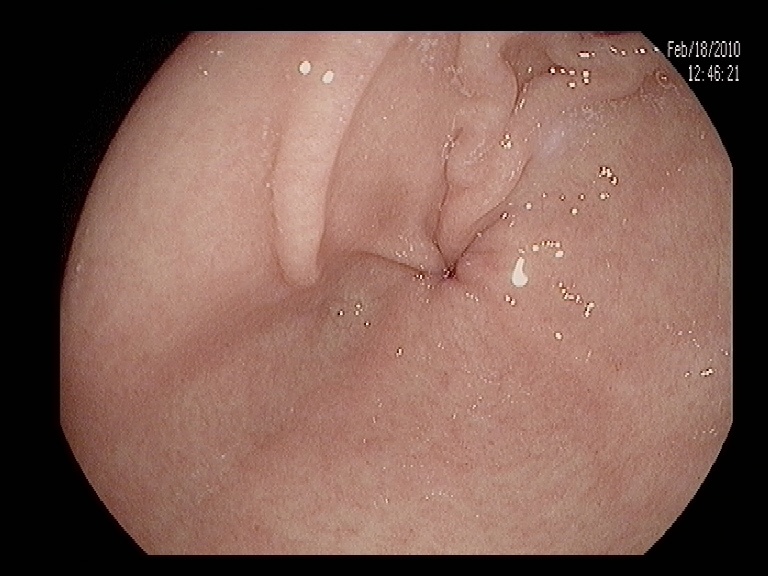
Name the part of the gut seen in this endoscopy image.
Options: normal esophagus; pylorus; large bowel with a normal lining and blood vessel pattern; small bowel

pylorus